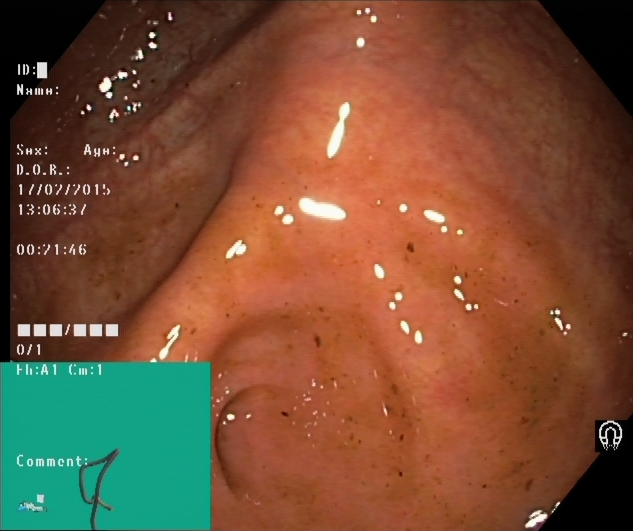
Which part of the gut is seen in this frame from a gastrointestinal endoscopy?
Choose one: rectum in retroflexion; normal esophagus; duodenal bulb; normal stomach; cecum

cecum